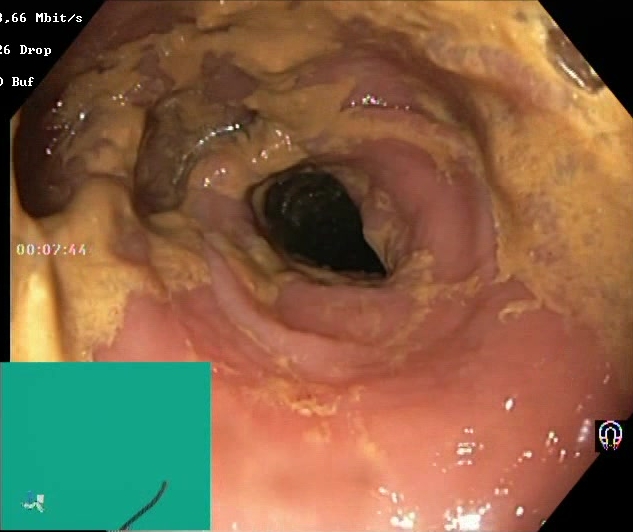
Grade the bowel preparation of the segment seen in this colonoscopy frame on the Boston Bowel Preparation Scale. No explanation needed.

Boston Bowel Preparation Scale score 0–1 (inadequate preparation)